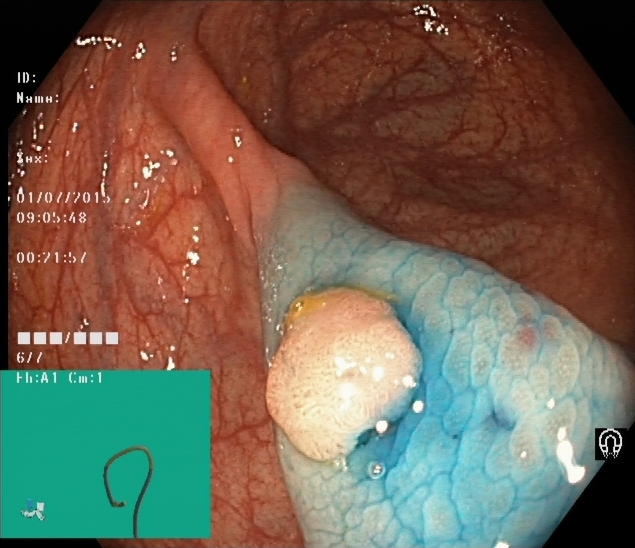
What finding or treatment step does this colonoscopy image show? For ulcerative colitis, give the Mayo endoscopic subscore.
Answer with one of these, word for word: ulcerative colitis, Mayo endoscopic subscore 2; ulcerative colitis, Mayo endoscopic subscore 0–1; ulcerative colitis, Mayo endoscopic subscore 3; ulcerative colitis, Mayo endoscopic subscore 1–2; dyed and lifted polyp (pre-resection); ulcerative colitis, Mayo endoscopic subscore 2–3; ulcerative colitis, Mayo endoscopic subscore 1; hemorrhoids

dyed and lifted polyp (pre-resection)